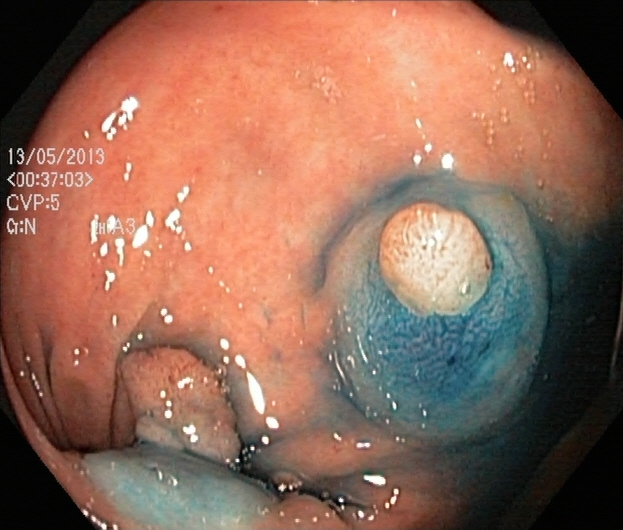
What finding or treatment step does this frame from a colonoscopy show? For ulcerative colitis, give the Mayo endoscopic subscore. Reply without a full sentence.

dyed and lifted polyp (pre-resection)